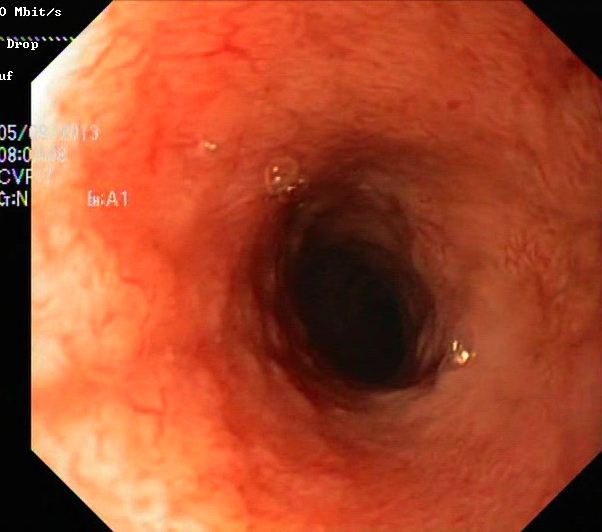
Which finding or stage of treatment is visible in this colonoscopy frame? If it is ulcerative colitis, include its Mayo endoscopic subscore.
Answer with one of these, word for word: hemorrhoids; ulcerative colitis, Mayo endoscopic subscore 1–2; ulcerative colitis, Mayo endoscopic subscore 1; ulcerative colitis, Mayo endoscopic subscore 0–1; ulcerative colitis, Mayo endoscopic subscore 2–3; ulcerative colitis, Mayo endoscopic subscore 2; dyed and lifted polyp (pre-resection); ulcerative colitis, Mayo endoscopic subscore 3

ulcerative colitis, Mayo endoscopic subscore 2